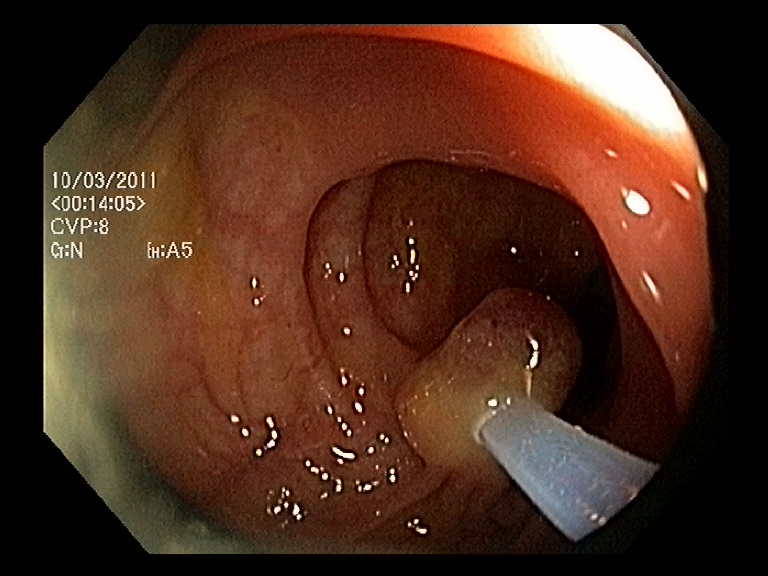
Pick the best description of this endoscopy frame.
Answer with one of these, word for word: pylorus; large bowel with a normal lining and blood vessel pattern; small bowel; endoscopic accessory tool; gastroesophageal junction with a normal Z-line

endoscopic accessory tool